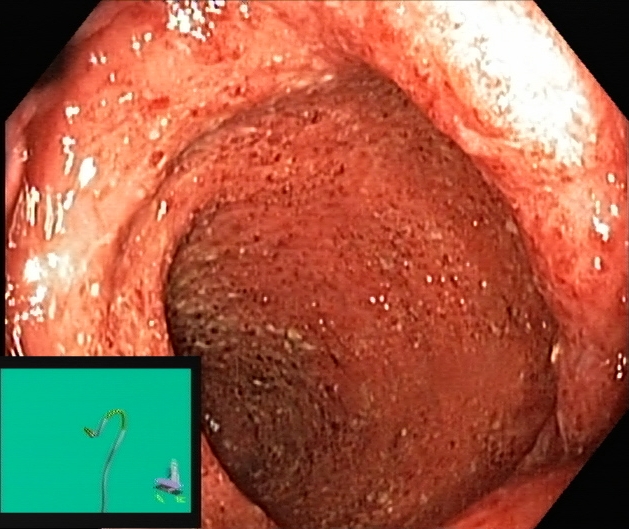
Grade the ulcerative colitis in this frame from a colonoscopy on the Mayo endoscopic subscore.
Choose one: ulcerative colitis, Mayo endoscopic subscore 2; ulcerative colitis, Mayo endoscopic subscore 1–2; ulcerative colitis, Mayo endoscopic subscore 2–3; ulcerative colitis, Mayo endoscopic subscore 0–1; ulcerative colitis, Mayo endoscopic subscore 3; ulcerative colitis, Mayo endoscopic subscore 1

ulcerative colitis, Mayo endoscopic subscore 1